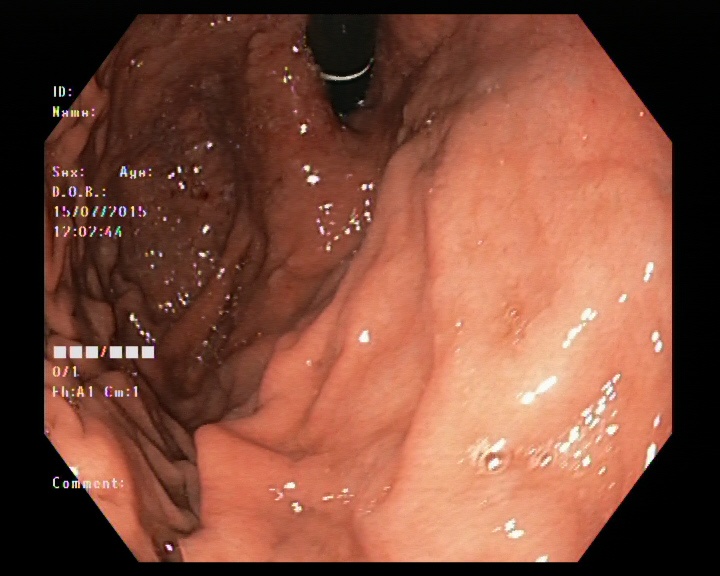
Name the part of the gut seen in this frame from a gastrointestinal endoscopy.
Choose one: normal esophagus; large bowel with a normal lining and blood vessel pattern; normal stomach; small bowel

normal stomach